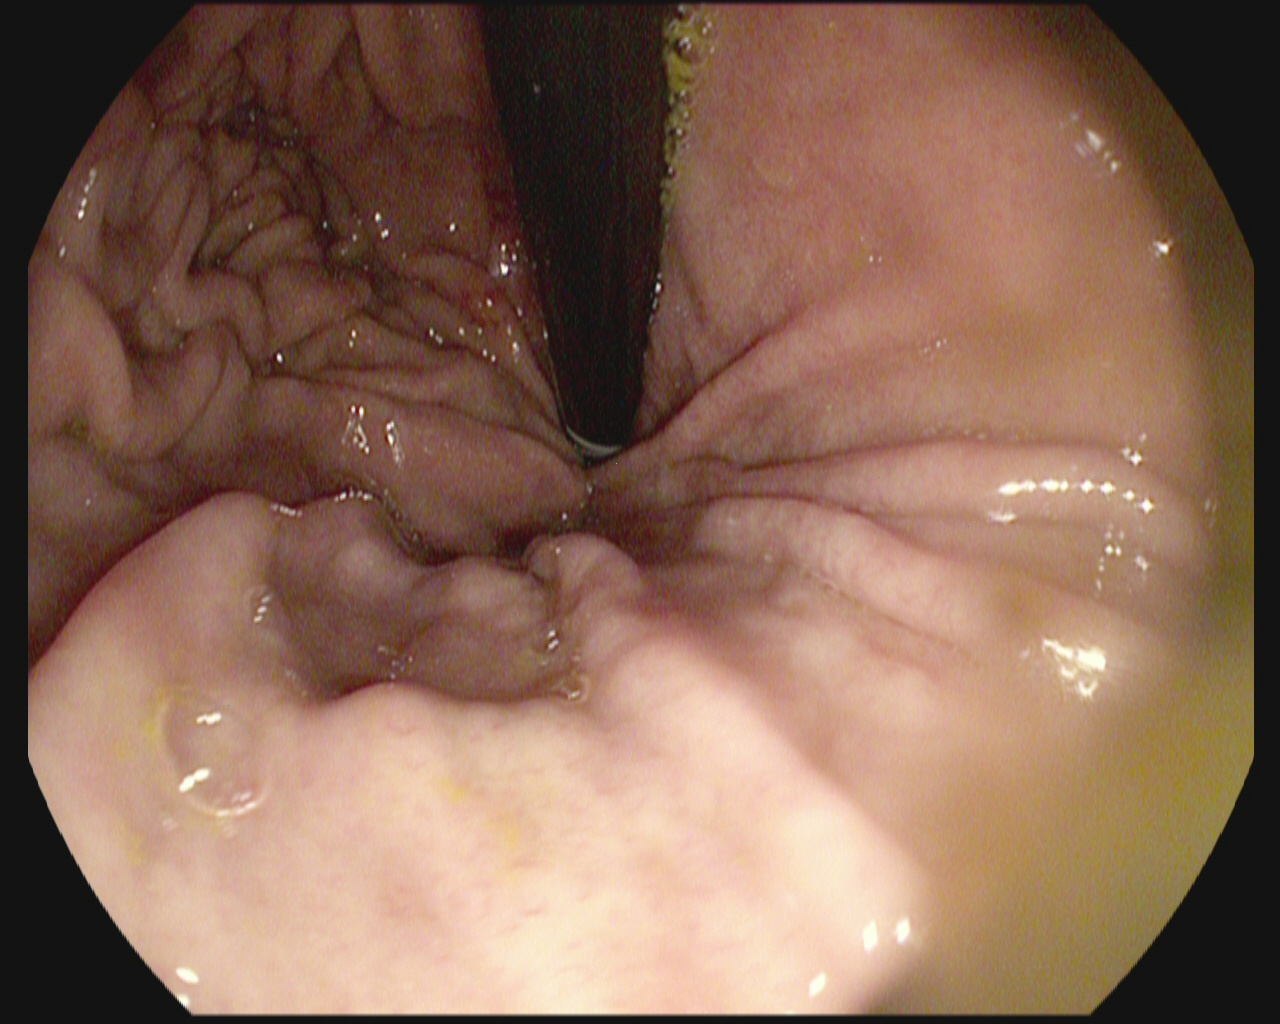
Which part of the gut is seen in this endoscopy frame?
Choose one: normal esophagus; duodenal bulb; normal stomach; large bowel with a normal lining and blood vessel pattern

normal stomach